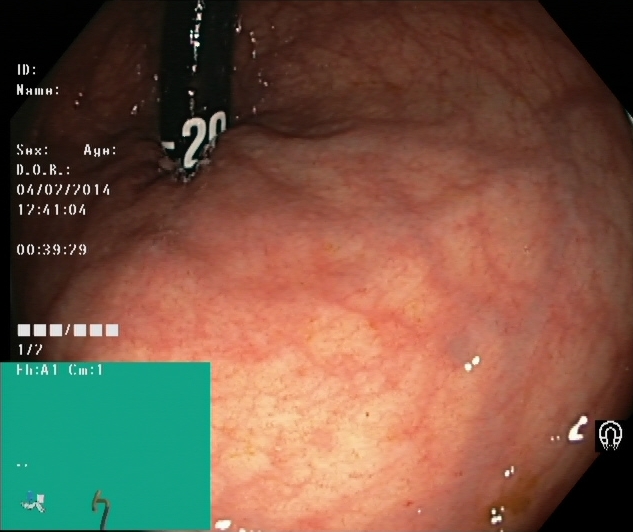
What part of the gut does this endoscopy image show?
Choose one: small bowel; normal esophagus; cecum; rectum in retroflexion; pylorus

rectum in retroflexion